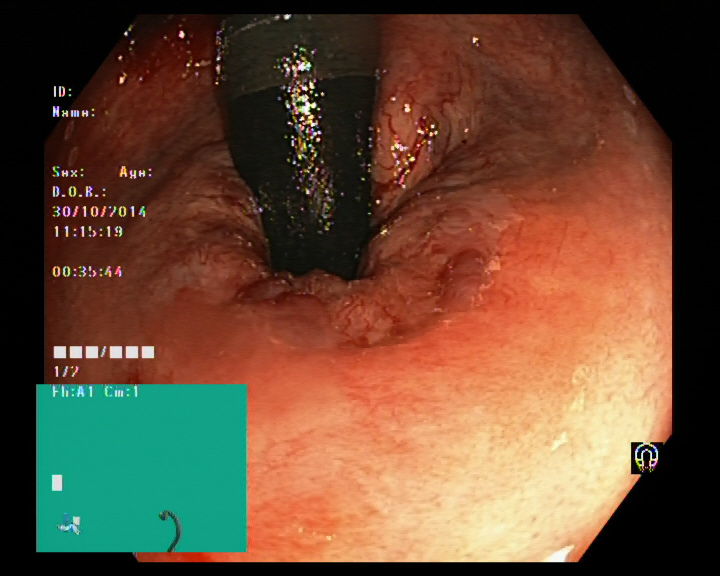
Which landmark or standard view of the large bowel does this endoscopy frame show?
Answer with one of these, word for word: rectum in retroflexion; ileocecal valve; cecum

rectum in retroflexion